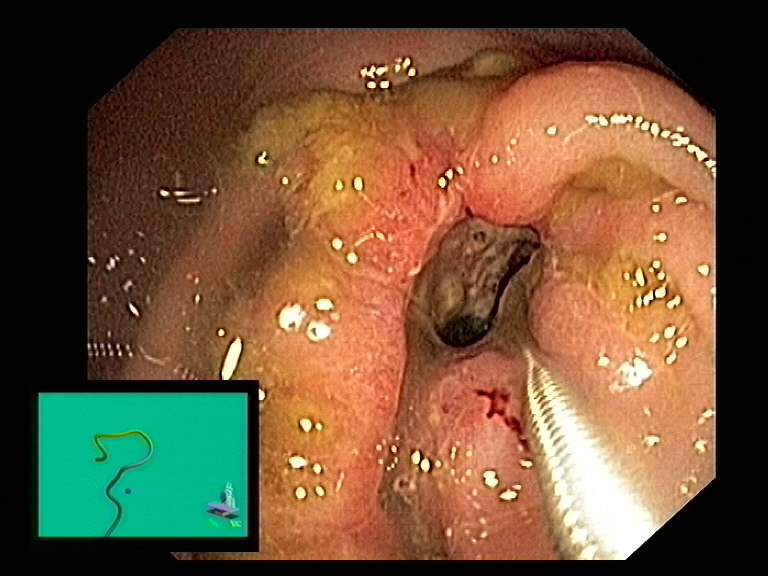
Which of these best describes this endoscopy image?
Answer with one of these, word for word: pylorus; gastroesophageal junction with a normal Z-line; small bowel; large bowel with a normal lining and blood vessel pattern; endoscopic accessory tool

endoscopic accessory tool